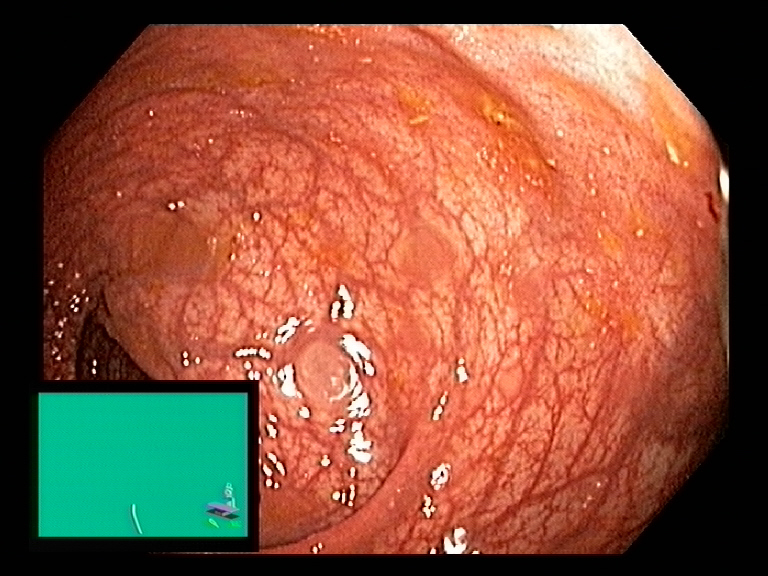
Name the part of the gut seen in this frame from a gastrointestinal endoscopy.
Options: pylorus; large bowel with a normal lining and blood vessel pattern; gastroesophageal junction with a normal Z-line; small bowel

large bowel with a normal lining and blood vessel pattern